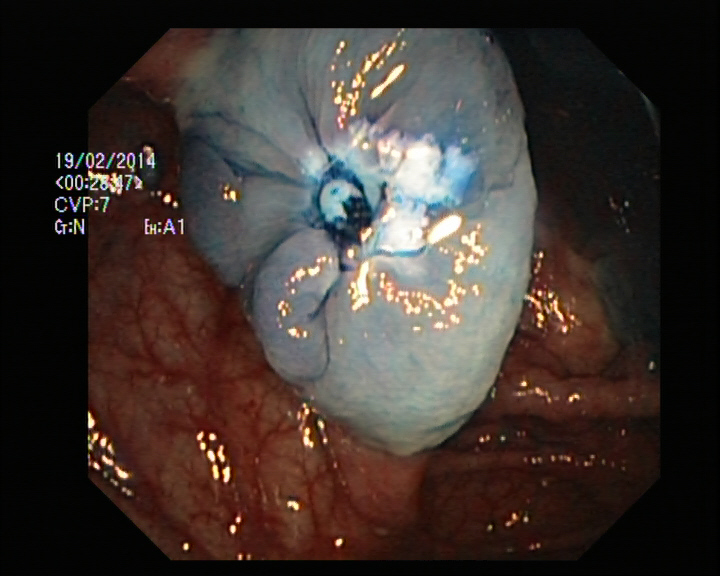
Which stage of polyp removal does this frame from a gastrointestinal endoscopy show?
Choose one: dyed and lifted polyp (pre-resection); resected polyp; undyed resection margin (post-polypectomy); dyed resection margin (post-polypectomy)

dyed resection margin (post-polypectomy)